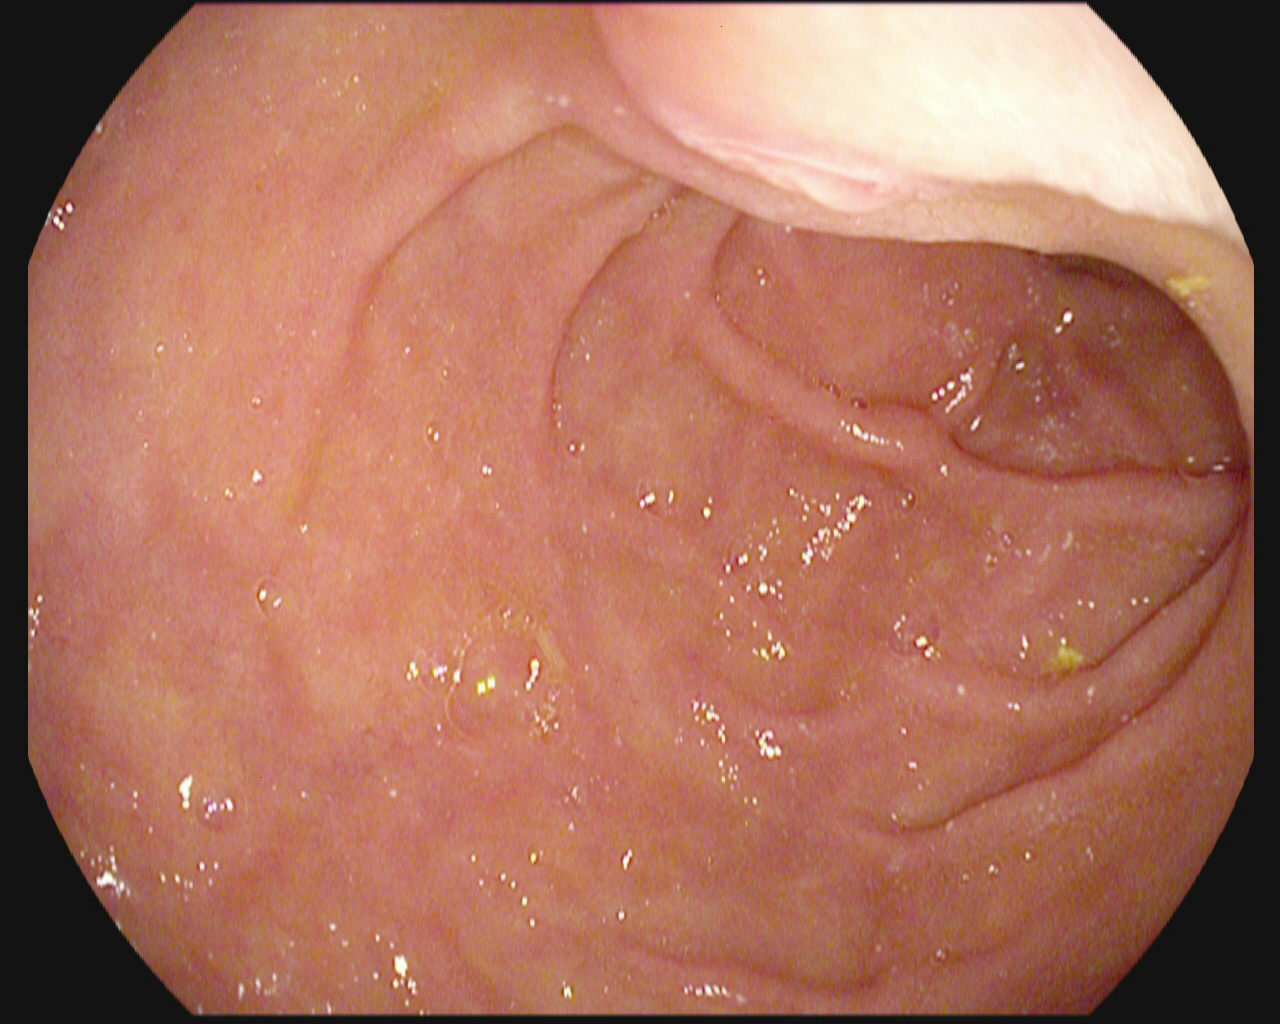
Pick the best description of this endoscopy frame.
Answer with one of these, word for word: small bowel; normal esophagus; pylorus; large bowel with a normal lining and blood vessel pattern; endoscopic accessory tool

small bowel